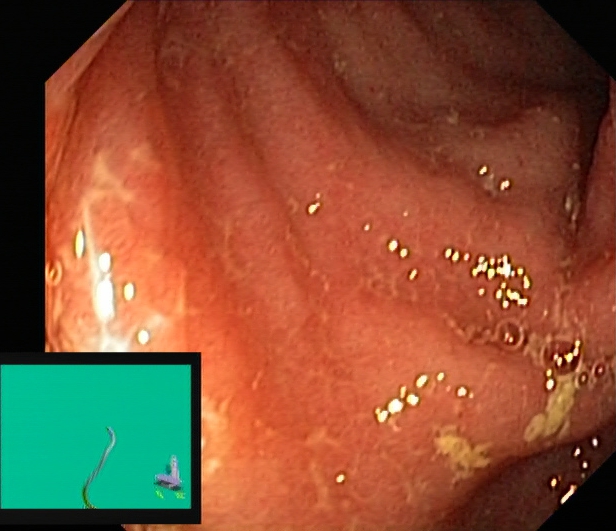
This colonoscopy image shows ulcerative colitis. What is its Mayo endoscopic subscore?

ulcerative colitis, Mayo endoscopic subscore 2